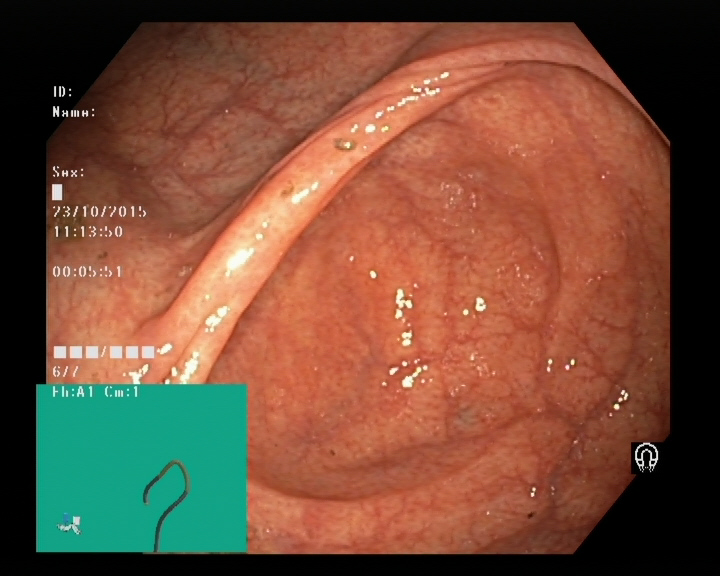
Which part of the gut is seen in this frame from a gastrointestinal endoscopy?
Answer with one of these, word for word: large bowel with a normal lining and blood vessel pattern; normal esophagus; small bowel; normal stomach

large bowel with a normal lining and blood vessel pattern